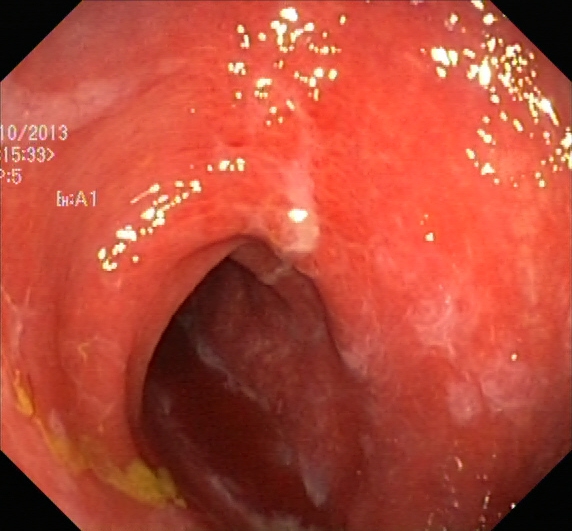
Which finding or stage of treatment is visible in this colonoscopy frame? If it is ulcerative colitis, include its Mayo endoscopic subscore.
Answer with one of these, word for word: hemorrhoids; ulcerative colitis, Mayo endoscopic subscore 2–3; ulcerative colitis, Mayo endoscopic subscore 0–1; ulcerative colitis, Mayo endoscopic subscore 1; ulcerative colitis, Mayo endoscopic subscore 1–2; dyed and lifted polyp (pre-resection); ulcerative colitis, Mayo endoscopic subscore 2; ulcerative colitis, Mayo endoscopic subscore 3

ulcerative colitis, Mayo endoscopic subscore 2